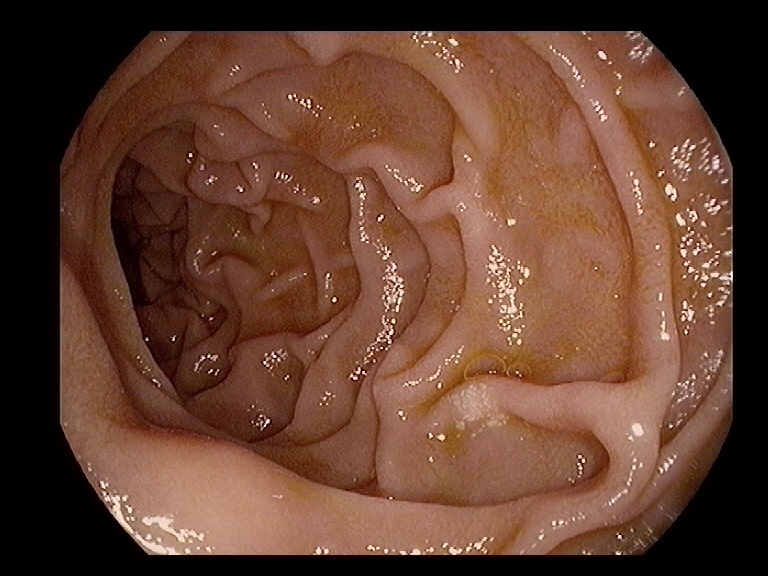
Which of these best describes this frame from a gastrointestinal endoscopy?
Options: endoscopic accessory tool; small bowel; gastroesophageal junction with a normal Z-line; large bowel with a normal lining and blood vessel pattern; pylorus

small bowel